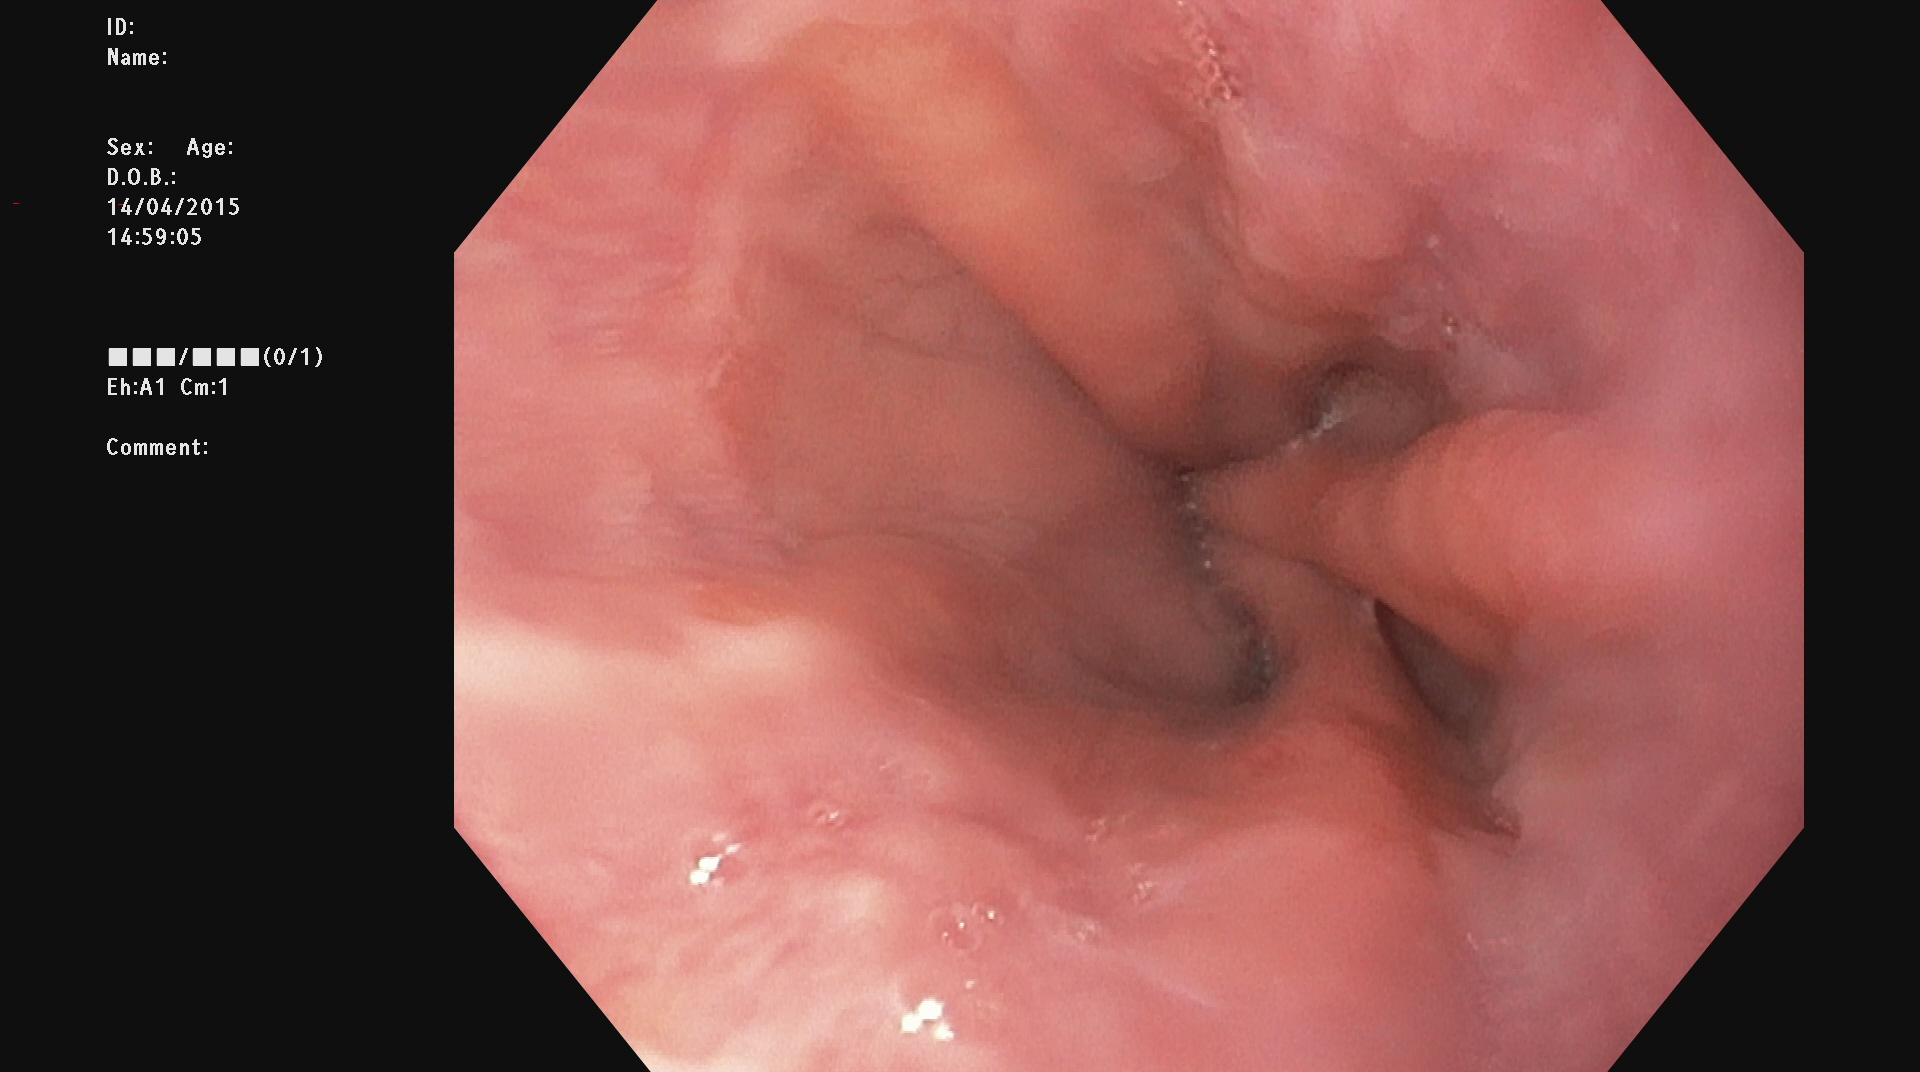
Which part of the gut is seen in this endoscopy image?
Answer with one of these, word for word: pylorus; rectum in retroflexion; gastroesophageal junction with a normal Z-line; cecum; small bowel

gastroesophageal junction with a normal Z-line